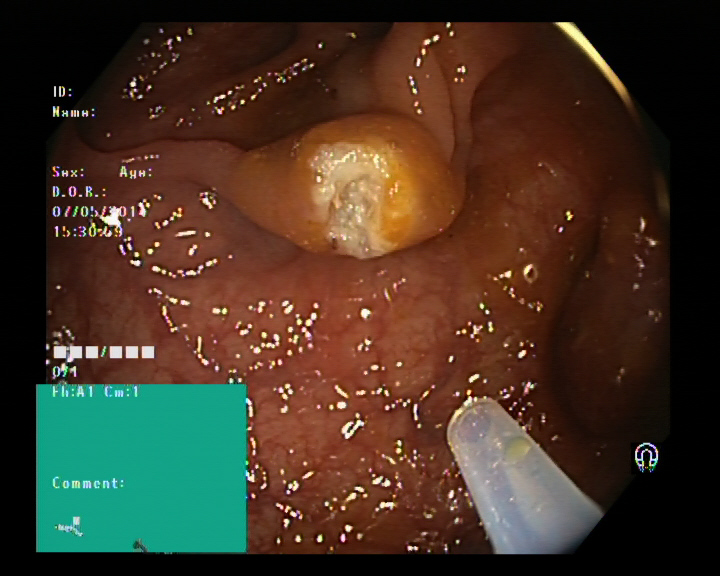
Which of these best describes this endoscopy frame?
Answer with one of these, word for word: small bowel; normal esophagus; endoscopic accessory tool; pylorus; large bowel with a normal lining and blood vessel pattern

endoscopic accessory tool